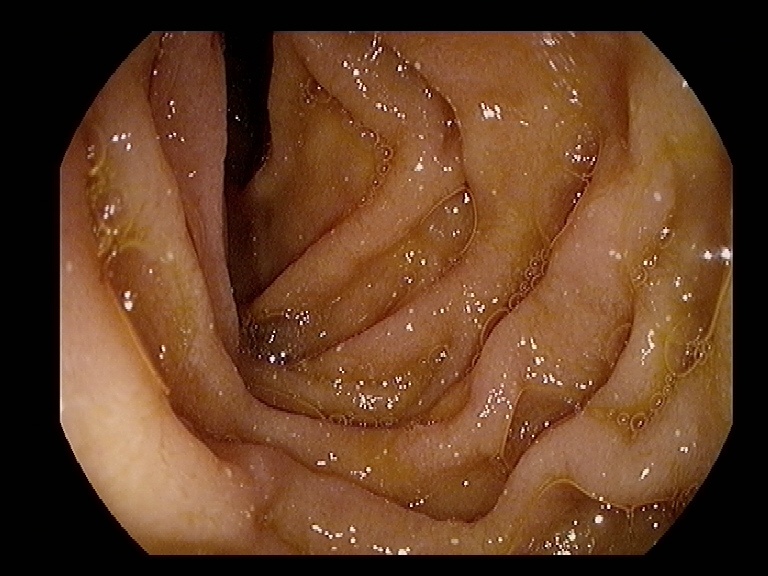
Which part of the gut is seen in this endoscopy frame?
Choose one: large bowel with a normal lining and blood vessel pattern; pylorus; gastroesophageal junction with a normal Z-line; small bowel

small bowel